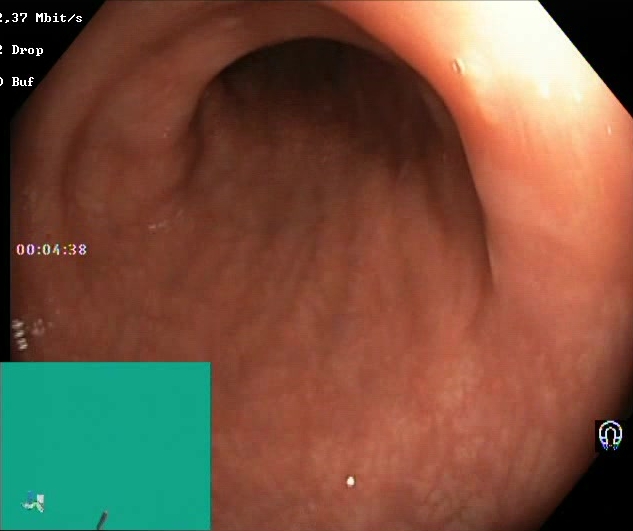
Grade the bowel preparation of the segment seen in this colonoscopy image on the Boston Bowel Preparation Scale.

Boston Bowel Preparation Scale score 2–3 (adequate preparation)